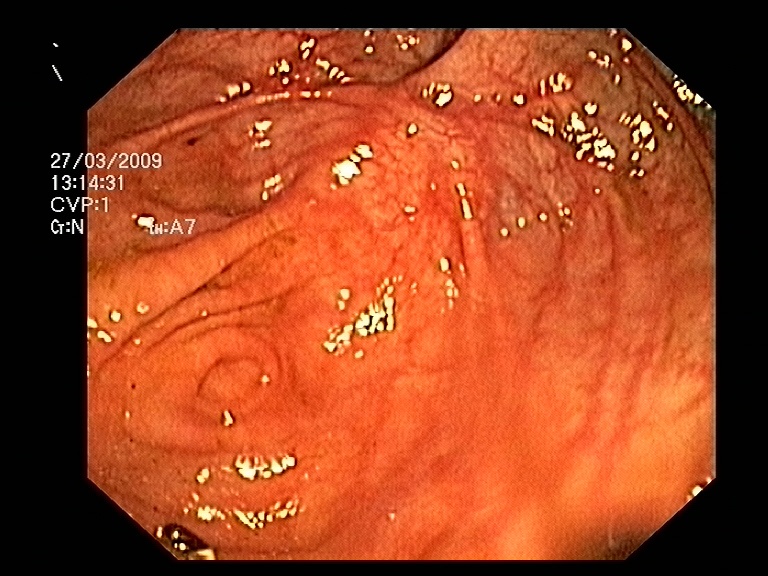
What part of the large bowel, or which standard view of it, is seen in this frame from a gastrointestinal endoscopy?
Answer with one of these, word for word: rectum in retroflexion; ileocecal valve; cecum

cecum